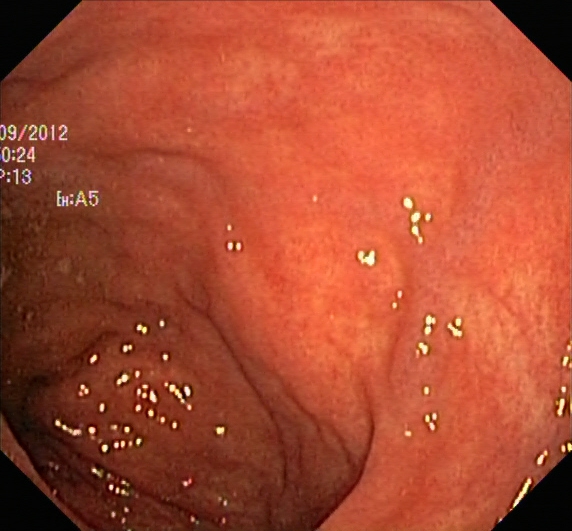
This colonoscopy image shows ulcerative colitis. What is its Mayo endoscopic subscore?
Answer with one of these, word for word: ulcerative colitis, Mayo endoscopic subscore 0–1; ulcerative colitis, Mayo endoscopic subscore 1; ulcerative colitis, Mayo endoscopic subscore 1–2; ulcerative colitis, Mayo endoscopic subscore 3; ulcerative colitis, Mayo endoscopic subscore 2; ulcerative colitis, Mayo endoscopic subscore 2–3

ulcerative colitis, Mayo endoscopic subscore 2